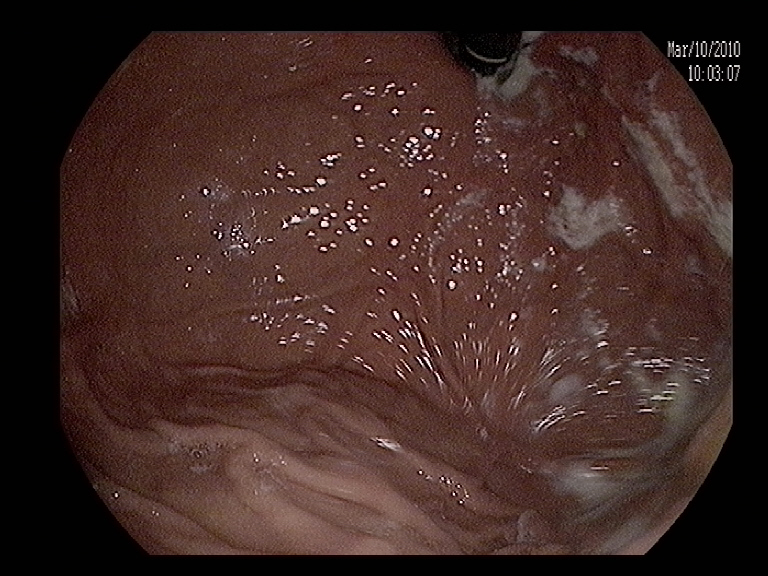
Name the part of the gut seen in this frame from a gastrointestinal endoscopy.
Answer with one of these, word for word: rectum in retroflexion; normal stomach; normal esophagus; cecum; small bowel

normal stomach